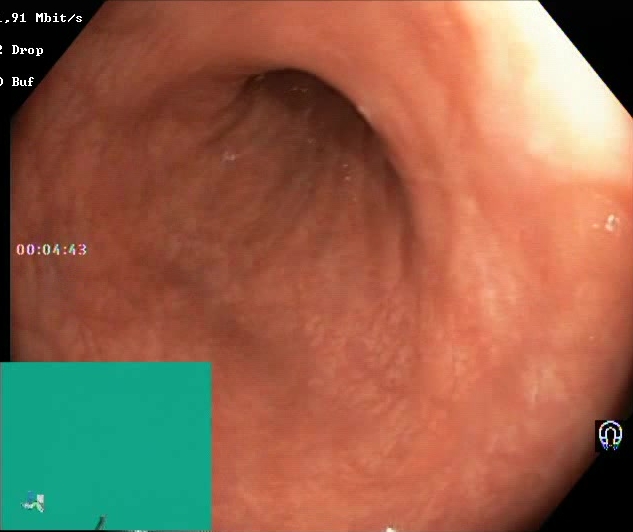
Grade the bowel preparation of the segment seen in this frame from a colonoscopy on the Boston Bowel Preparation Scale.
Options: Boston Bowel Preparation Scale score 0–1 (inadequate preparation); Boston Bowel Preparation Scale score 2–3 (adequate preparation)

Boston Bowel Preparation Scale score 2–3 (adequate preparation)